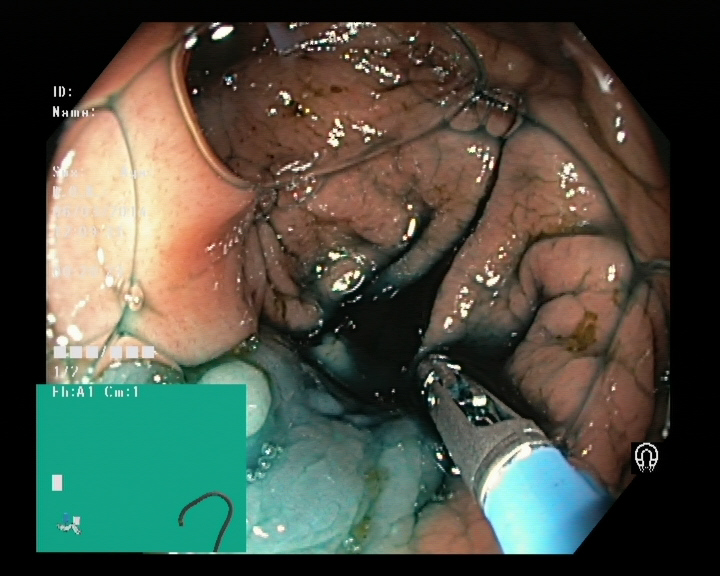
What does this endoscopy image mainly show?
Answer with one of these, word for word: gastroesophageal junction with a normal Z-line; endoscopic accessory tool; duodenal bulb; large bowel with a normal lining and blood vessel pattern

endoscopic accessory tool